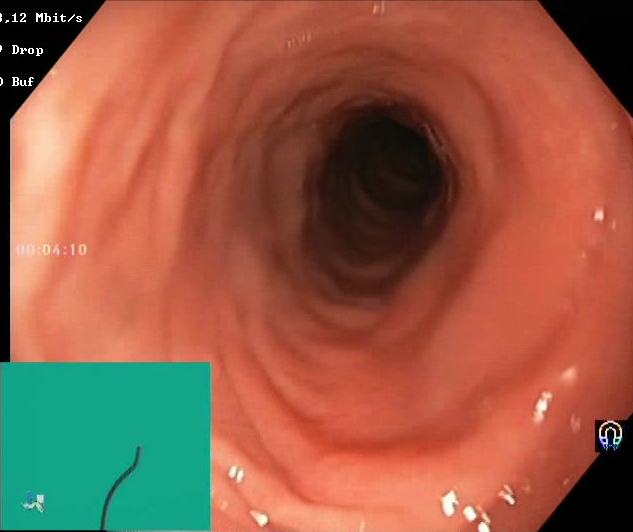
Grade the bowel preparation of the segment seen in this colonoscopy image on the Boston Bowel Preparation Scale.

Boston Bowel Preparation Scale score 2–3 (adequate preparation)